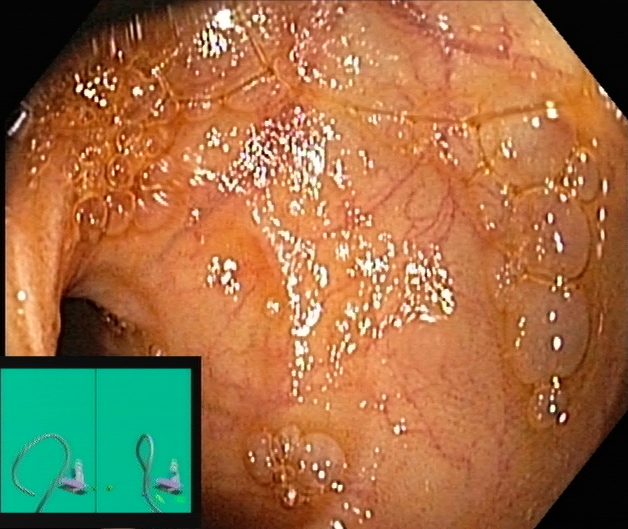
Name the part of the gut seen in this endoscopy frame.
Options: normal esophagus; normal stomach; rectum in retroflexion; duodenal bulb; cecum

cecum